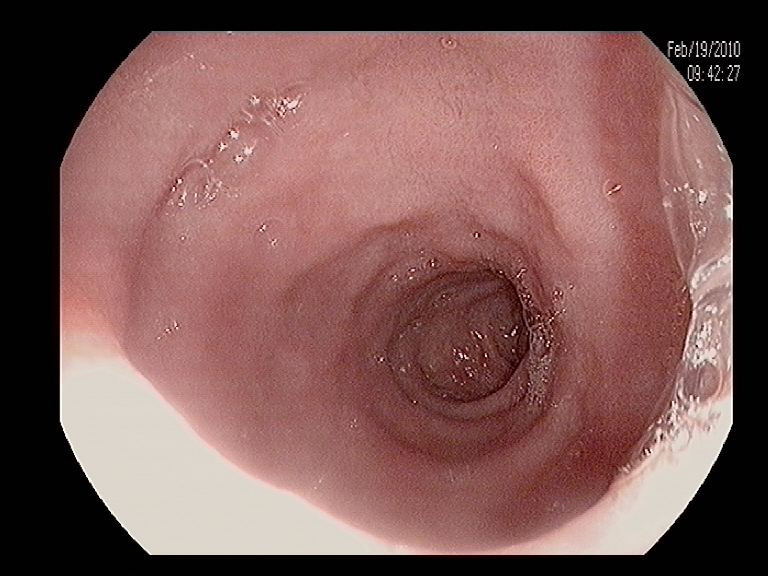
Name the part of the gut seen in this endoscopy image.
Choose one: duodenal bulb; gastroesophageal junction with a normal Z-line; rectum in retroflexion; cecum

duodenal bulb